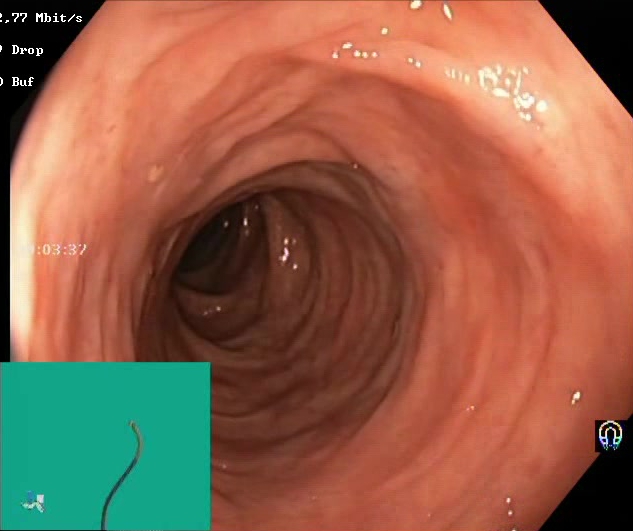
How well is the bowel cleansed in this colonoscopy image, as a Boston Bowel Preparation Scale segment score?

Boston Bowel Preparation Scale score 2–3 (adequate preparation)